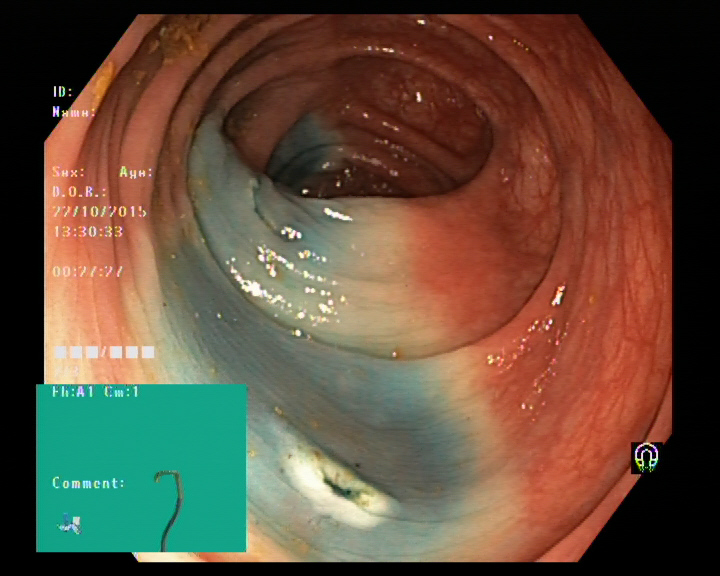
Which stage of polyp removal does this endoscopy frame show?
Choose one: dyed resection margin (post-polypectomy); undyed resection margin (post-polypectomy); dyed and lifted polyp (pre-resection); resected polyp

dyed resection margin (post-polypectomy)